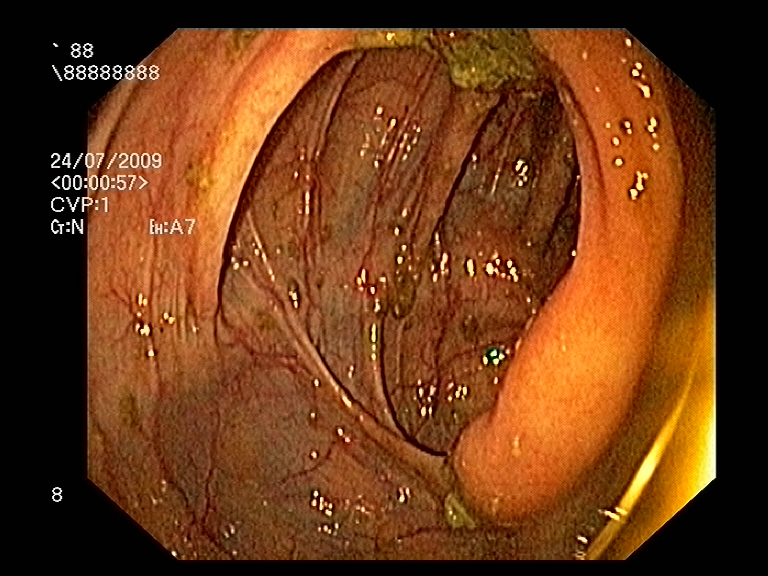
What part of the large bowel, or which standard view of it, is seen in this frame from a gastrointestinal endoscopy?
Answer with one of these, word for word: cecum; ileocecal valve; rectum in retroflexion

ileocecal valve